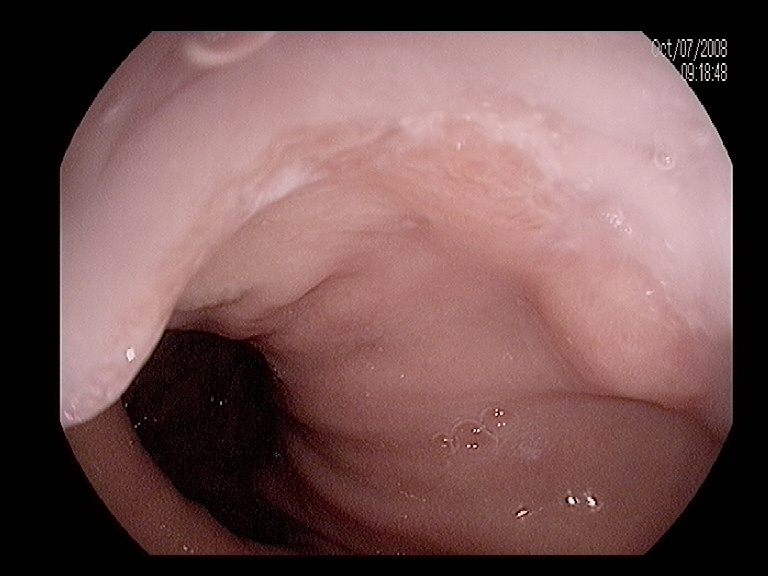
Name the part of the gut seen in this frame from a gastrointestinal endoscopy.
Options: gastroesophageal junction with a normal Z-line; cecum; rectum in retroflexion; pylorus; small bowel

gastroesophageal junction with a normal Z-line